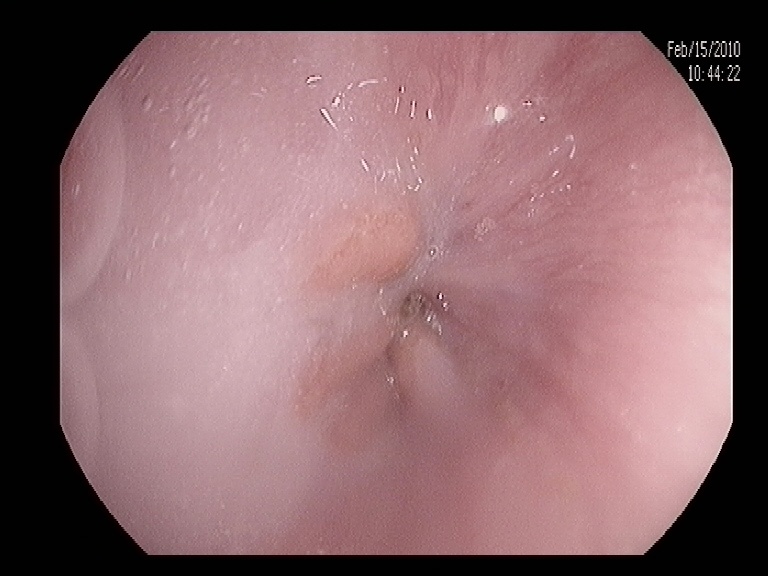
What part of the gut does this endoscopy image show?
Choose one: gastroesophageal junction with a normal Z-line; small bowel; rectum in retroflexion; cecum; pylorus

gastroesophageal junction with a normal Z-line